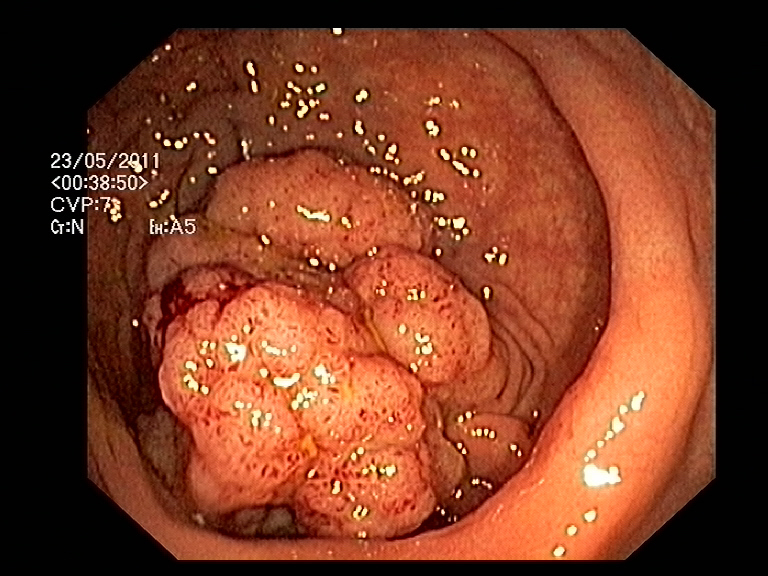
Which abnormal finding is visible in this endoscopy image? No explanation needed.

colon polyp